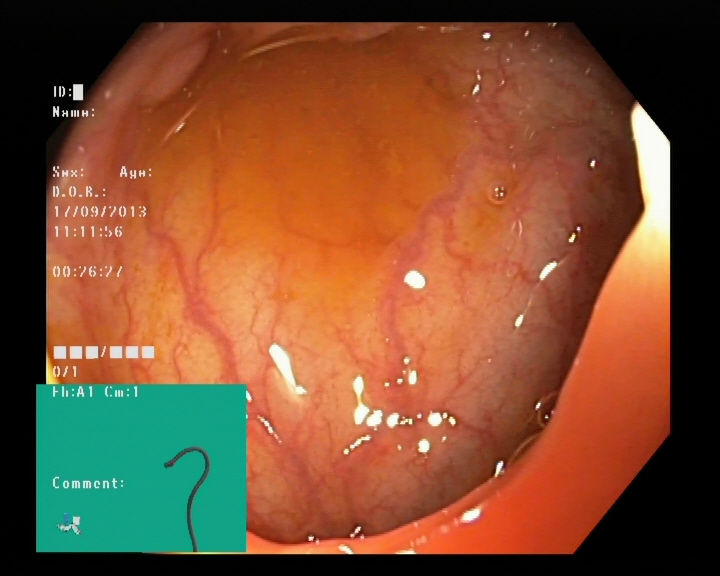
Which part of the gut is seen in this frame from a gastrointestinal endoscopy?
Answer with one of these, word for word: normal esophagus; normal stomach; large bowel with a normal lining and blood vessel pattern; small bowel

large bowel with a normal lining and blood vessel pattern